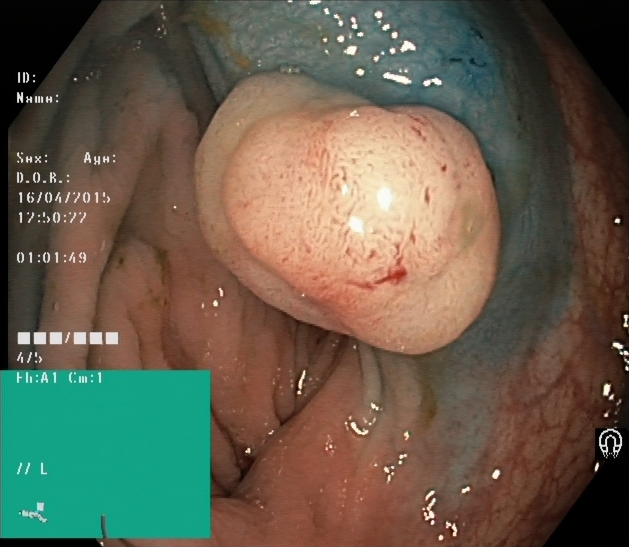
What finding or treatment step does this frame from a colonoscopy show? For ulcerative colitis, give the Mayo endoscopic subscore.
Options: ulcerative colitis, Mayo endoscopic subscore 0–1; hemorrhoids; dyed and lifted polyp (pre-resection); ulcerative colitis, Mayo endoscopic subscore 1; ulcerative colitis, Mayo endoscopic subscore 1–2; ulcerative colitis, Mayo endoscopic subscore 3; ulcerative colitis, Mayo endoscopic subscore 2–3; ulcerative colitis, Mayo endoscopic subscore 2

dyed and lifted polyp (pre-resection)